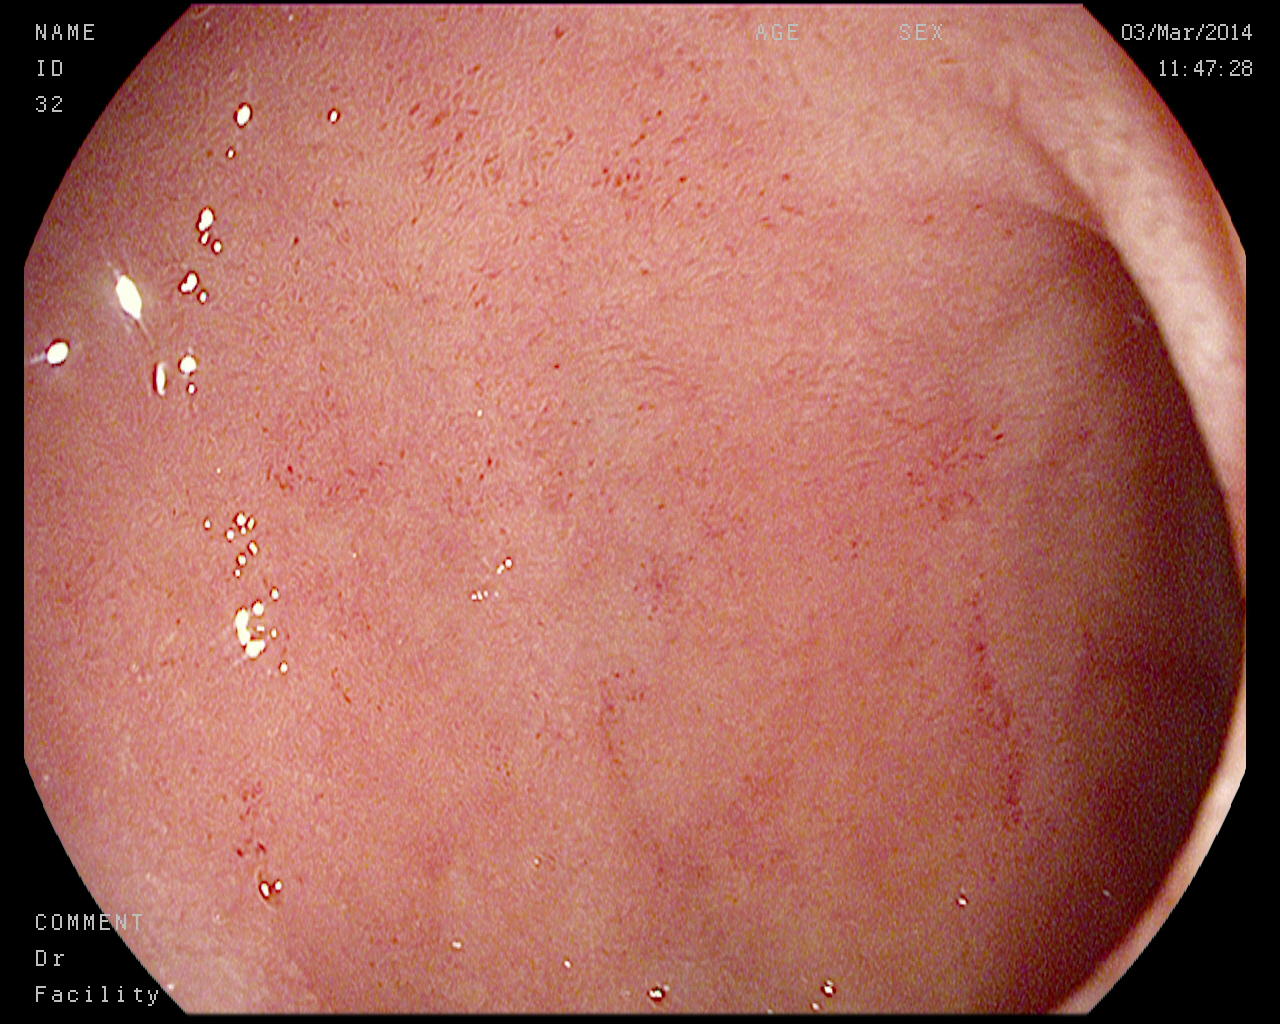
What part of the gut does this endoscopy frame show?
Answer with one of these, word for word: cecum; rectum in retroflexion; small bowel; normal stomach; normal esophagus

small bowel